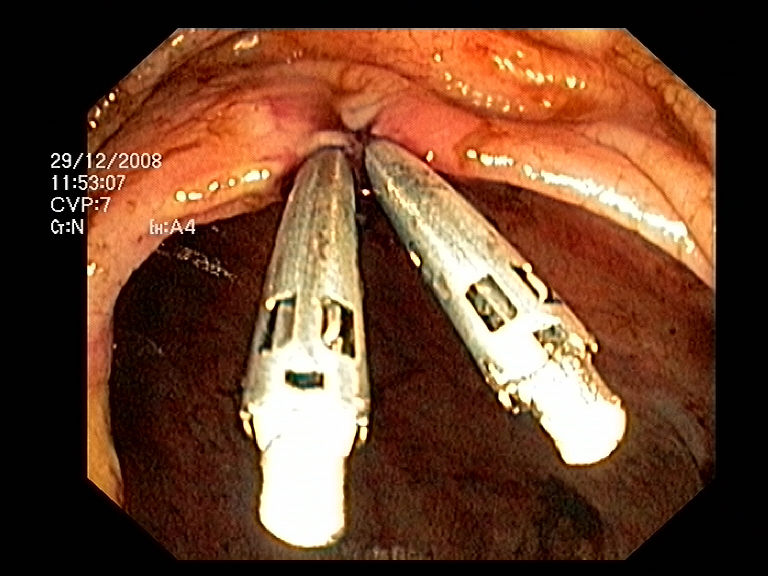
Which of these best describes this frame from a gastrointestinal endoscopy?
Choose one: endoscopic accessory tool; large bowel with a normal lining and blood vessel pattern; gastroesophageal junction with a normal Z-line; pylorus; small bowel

endoscopic accessory tool